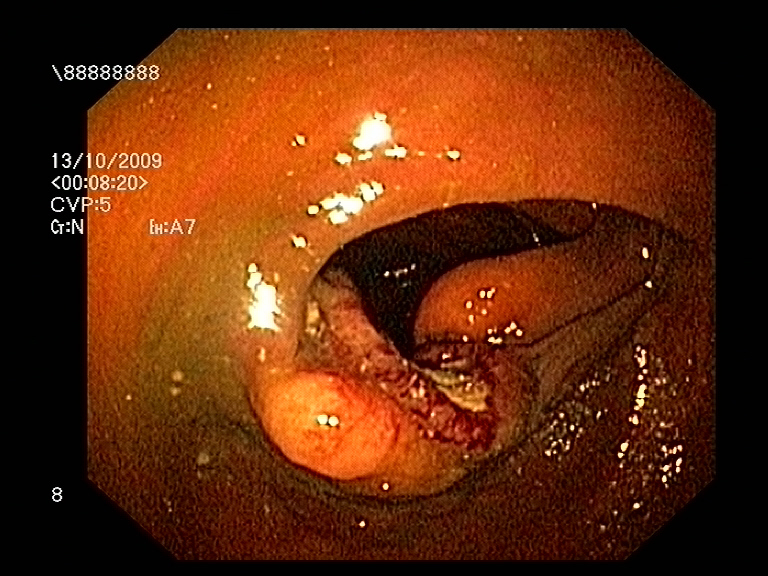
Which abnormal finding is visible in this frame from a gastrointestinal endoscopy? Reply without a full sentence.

colon polyp